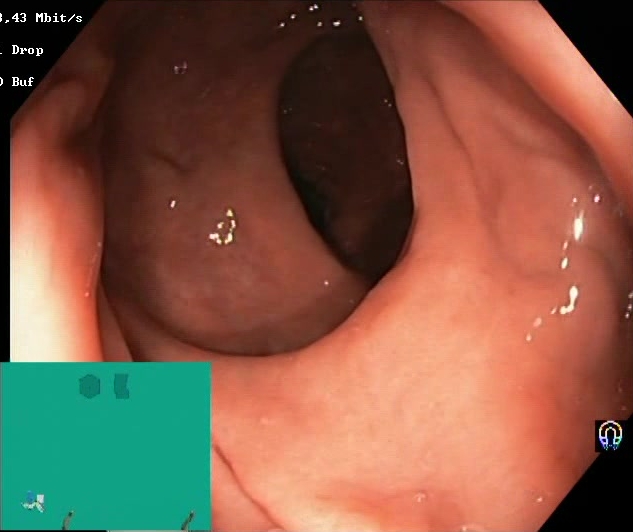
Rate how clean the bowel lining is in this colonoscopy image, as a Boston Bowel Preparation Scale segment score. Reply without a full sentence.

Boston Bowel Preparation Scale score 2–3 (adequate preparation)